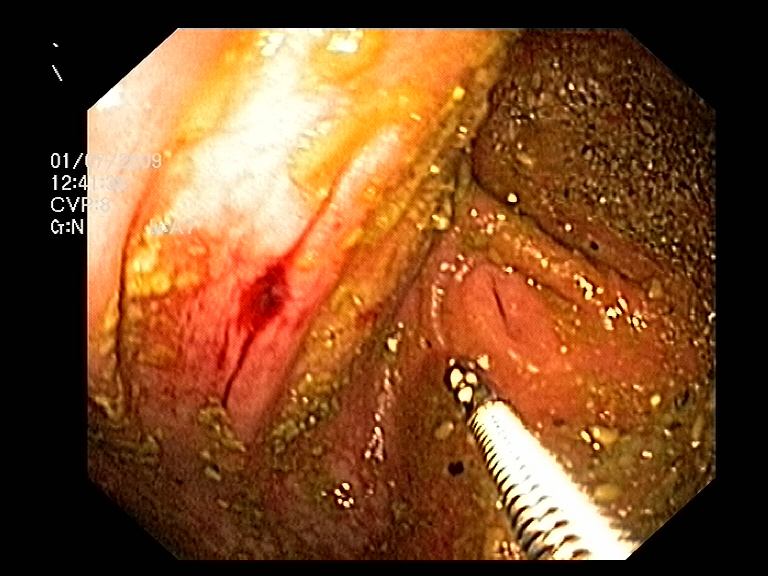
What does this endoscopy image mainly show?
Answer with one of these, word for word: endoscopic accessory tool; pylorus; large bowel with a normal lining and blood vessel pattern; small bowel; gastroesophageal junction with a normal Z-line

endoscopic accessory tool